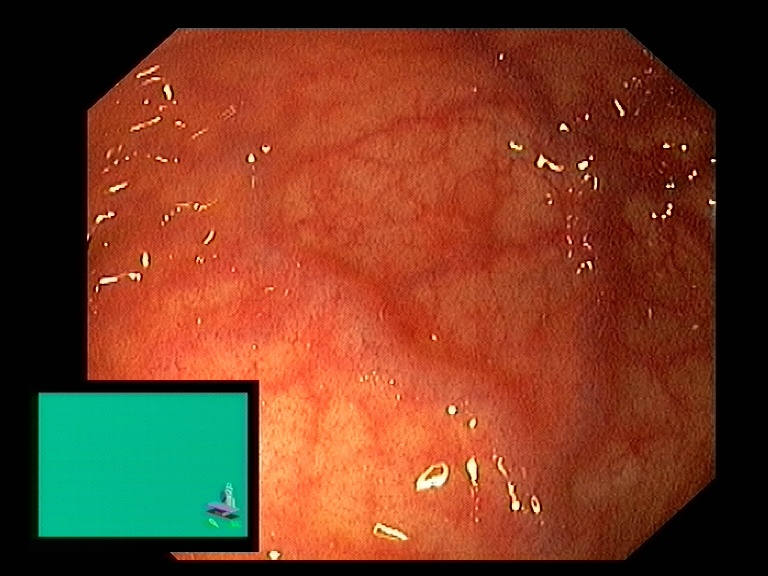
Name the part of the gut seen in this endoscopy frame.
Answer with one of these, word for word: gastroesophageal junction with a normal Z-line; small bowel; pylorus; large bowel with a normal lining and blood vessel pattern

large bowel with a normal lining and blood vessel pattern